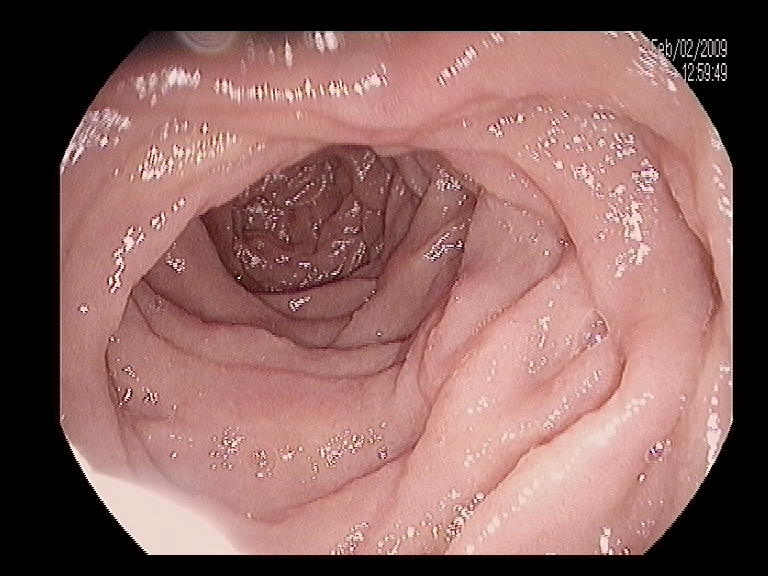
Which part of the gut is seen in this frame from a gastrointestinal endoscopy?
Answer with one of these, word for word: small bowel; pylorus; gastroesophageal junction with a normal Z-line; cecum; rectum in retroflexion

small bowel